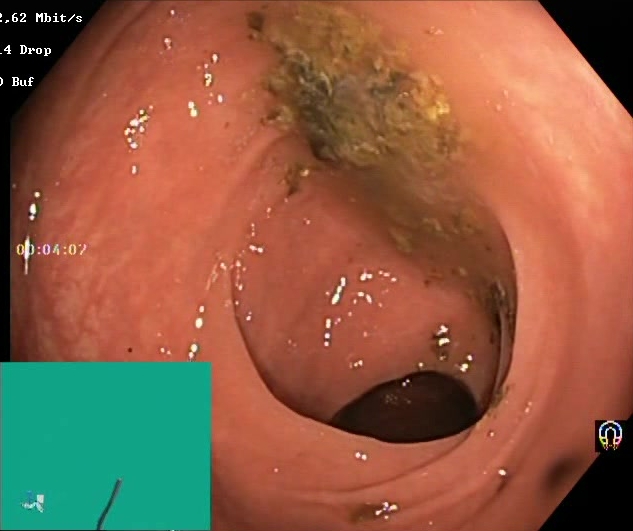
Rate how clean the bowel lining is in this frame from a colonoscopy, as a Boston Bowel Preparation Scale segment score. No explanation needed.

Boston Bowel Preparation Scale score 0–1 (inadequate preparation)